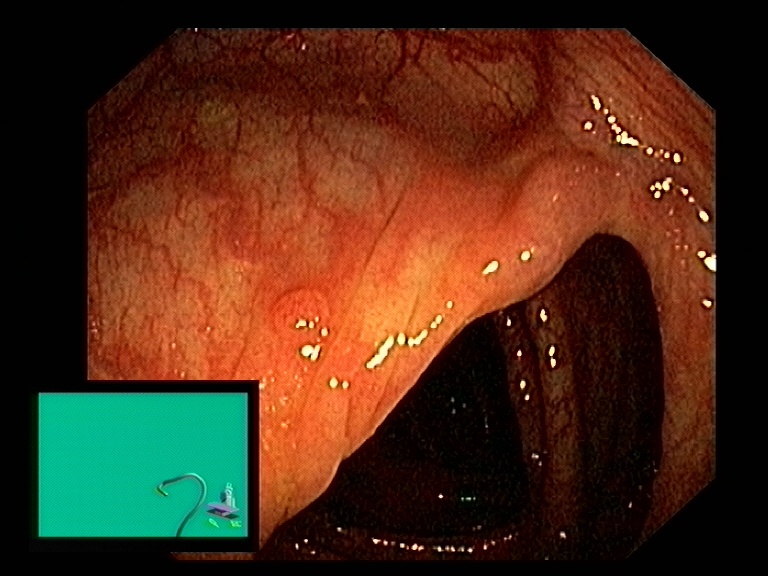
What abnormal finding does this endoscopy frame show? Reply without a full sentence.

colon polyp